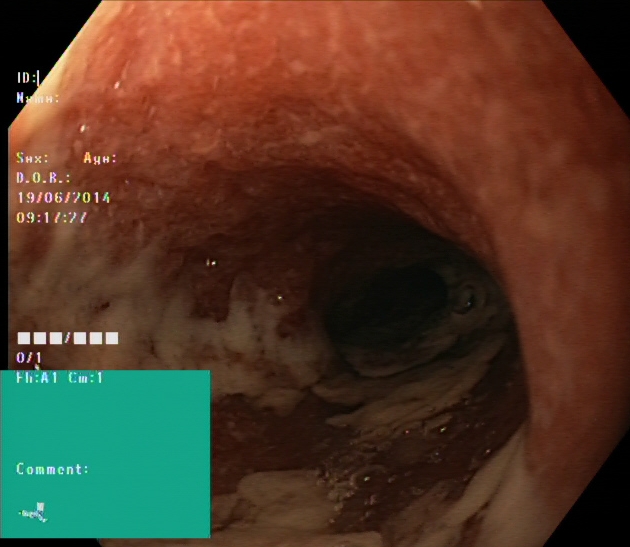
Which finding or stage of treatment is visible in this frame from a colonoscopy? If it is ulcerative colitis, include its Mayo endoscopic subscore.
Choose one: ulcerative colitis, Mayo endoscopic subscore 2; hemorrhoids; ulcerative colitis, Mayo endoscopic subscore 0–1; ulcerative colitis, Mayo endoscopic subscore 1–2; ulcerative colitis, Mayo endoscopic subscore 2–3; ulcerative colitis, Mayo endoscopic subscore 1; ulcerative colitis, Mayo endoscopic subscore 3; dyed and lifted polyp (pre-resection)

ulcerative colitis, Mayo endoscopic subscore 2